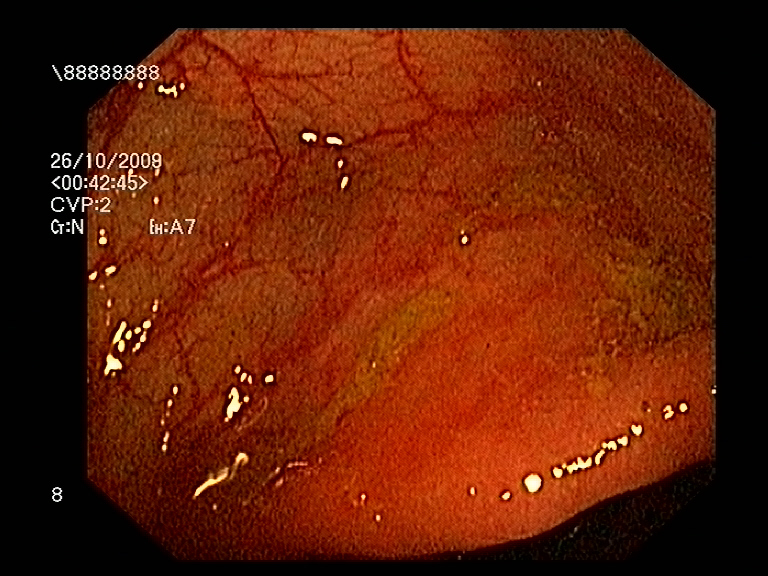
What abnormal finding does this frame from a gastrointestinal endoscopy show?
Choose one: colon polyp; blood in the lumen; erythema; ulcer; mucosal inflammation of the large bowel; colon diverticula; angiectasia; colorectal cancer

erythema